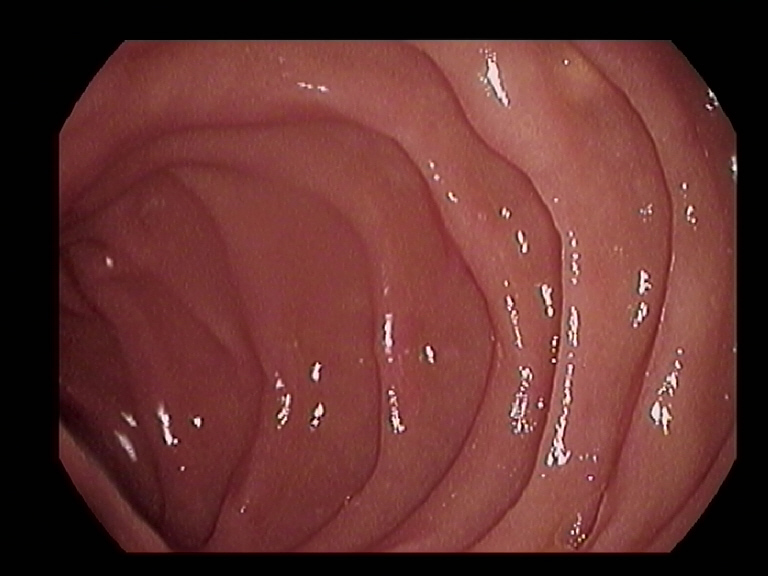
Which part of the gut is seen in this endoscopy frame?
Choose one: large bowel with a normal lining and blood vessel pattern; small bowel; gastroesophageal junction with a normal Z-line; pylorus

small bowel